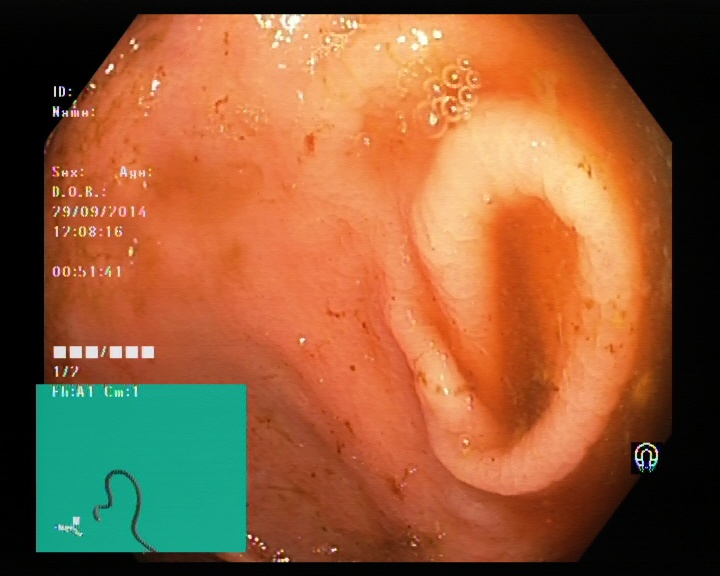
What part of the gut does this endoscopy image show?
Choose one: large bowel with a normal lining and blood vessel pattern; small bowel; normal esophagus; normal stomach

large bowel with a normal lining and blood vessel pattern